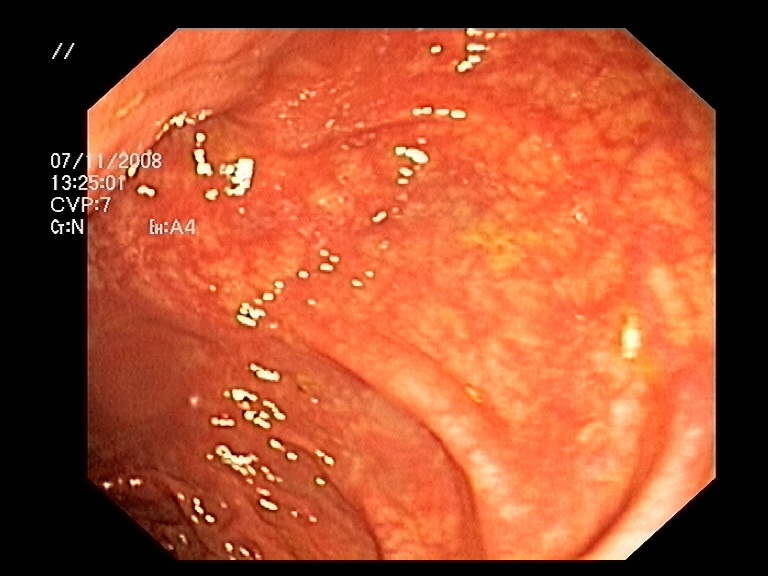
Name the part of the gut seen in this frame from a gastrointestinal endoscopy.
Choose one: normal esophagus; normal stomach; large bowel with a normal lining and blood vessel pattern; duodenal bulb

large bowel with a normal lining and blood vessel pattern